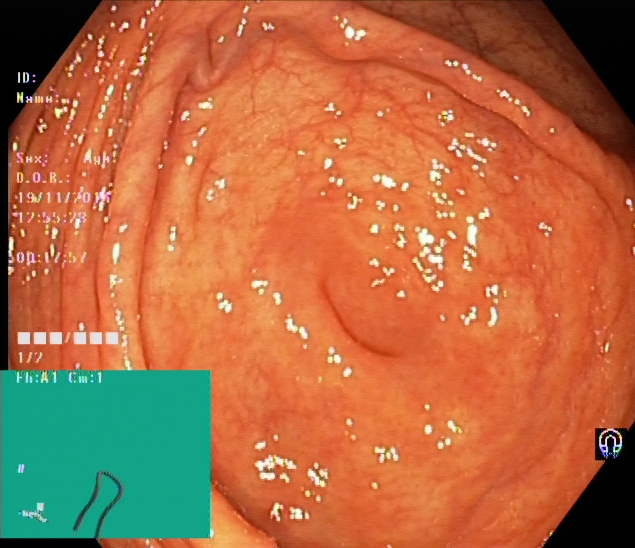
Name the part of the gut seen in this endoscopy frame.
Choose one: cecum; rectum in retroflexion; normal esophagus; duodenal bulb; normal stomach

cecum